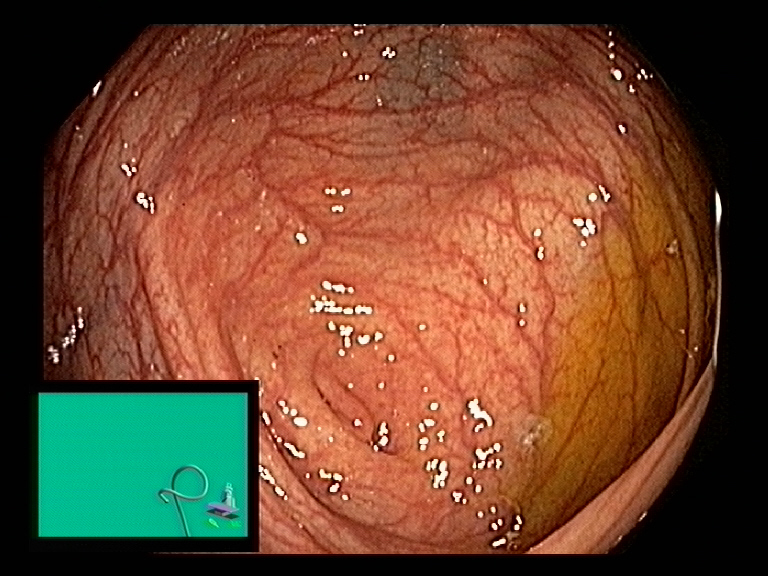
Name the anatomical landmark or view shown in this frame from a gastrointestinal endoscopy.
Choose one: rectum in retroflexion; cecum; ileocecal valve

cecum